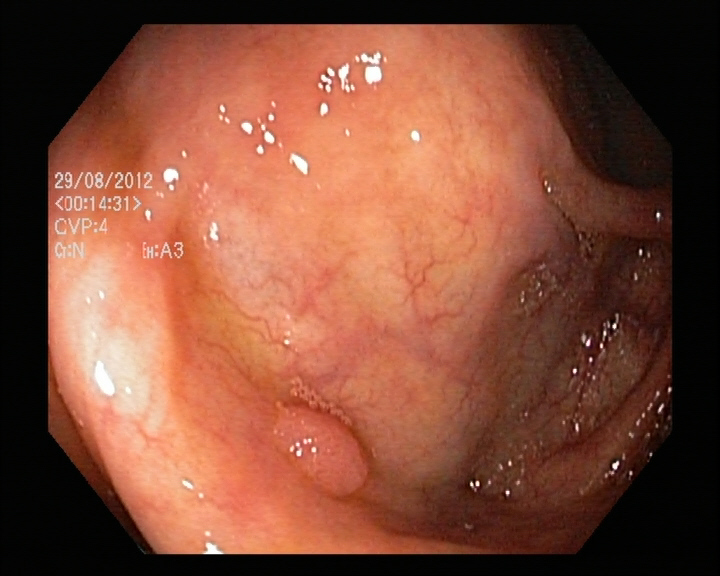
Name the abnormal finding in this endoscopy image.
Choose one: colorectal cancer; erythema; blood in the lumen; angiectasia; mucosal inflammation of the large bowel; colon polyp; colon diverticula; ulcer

colon polyp